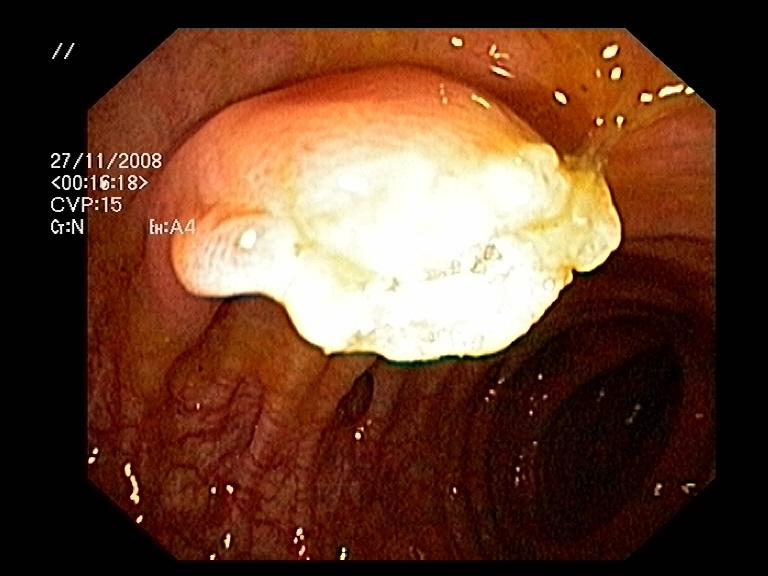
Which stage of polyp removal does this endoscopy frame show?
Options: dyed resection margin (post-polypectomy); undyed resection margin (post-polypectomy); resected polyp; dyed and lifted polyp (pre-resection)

undyed resection margin (post-polypectomy)